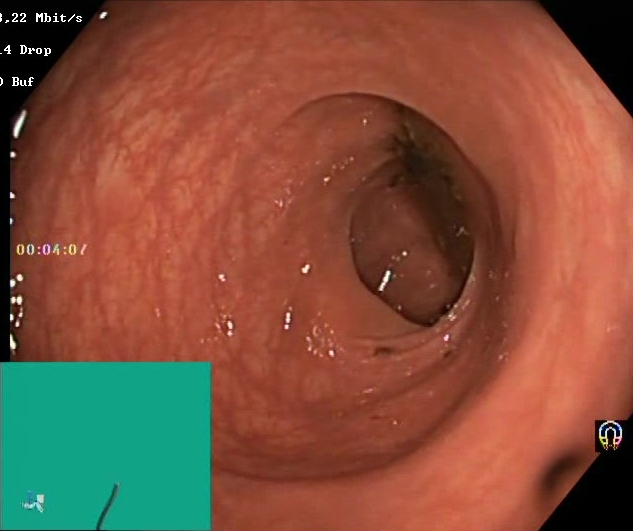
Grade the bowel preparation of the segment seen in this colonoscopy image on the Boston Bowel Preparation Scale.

Boston Bowel Preparation Scale score 0–1 (inadequate preparation)